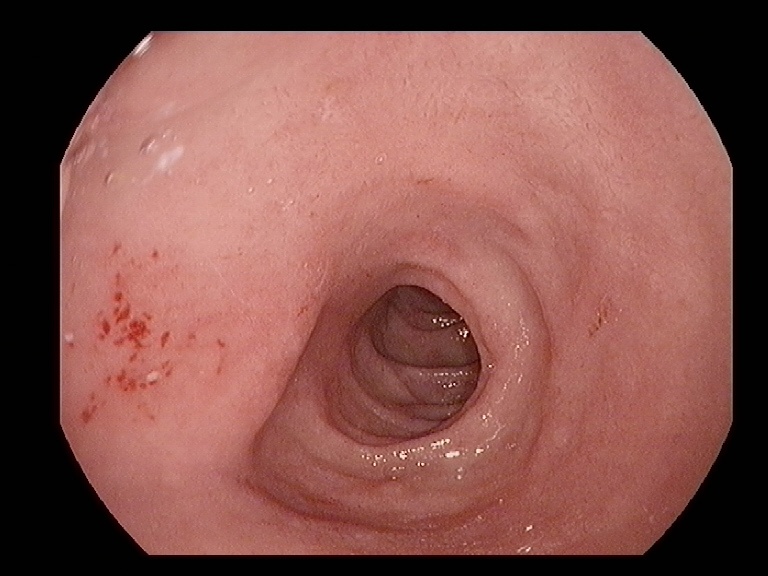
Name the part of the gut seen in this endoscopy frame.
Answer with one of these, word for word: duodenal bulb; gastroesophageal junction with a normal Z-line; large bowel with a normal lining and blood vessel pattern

duodenal bulb